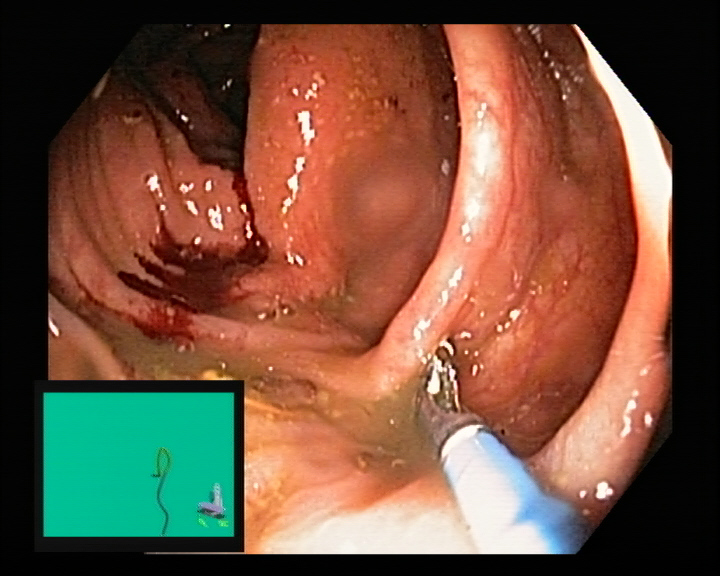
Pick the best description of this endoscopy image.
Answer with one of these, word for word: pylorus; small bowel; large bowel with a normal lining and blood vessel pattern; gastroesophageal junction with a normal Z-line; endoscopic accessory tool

endoscopic accessory tool